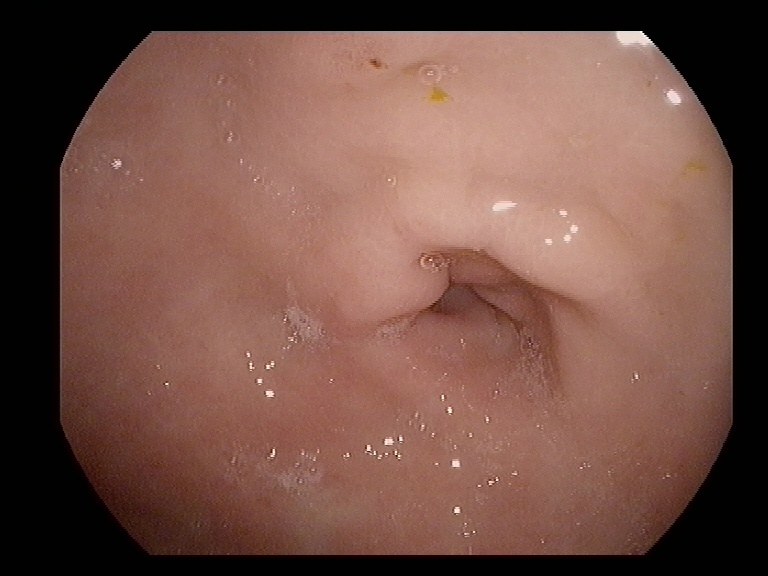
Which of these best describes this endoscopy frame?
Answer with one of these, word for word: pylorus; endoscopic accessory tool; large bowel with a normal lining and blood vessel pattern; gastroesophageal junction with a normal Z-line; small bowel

pylorus